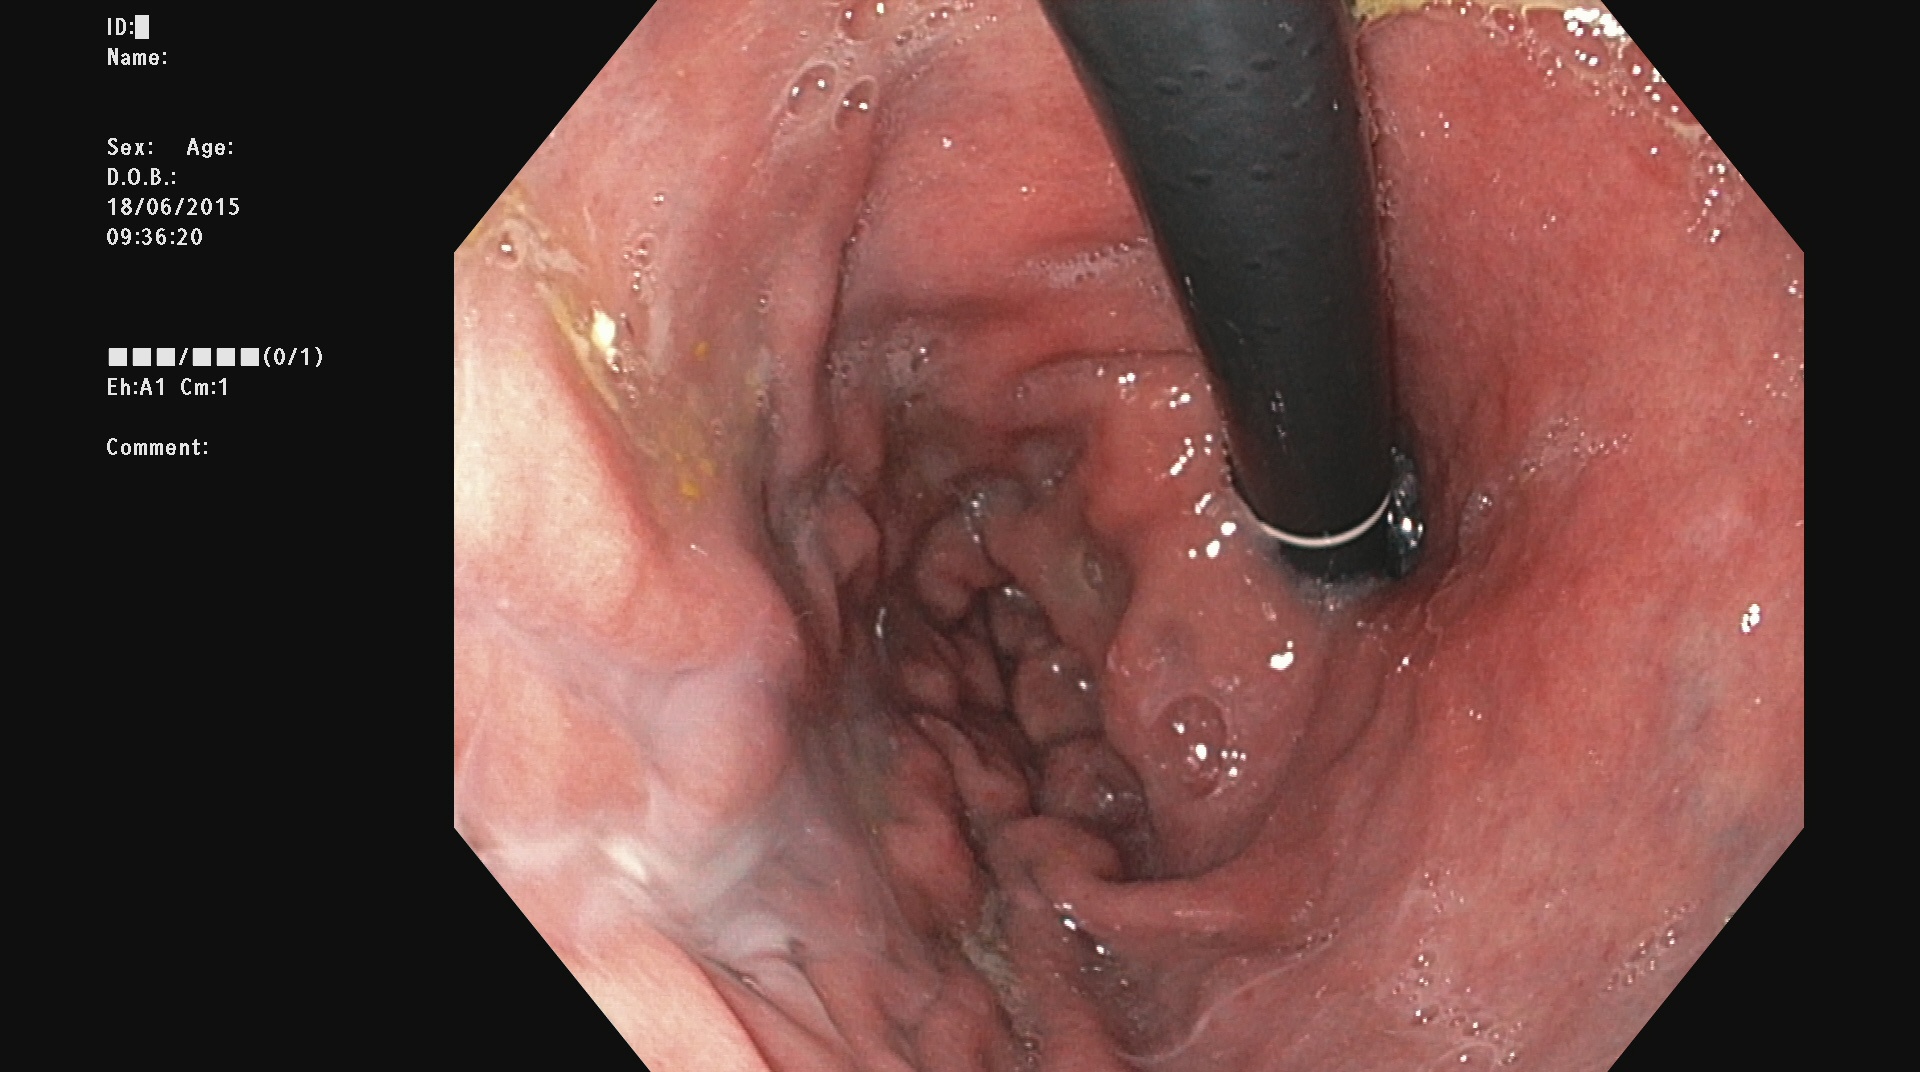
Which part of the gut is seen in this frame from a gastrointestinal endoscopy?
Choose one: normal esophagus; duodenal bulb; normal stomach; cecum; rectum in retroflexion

normal stomach